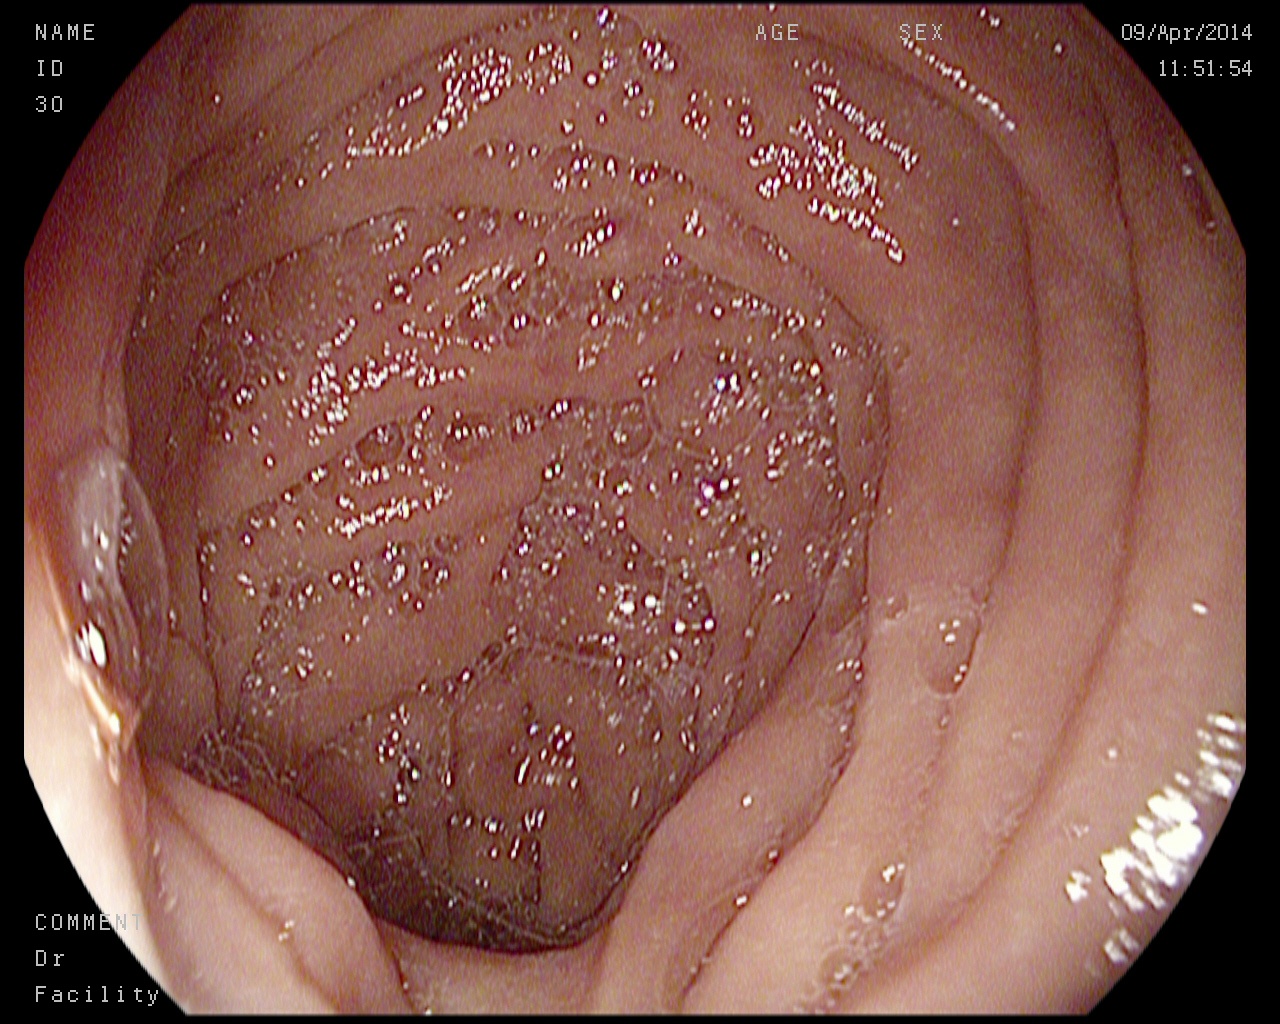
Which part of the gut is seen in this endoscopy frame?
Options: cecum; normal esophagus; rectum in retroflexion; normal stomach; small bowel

small bowel